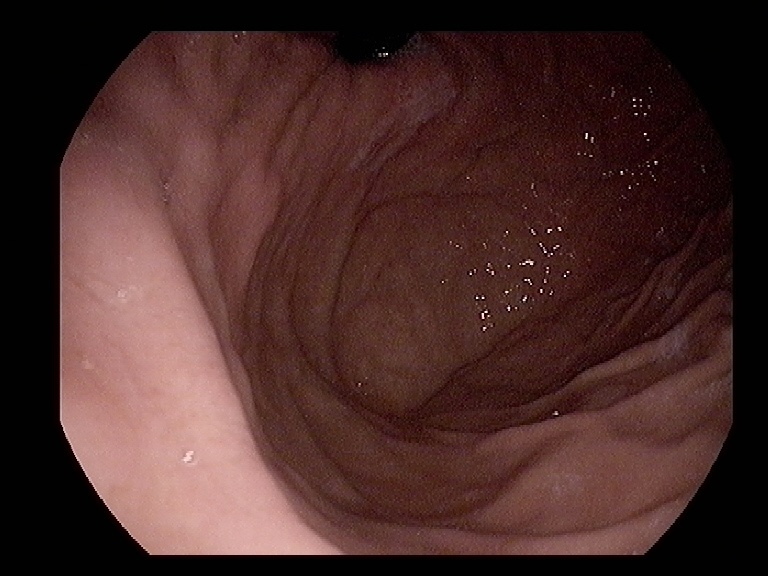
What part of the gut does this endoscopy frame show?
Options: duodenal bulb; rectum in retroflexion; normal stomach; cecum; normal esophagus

normal stomach